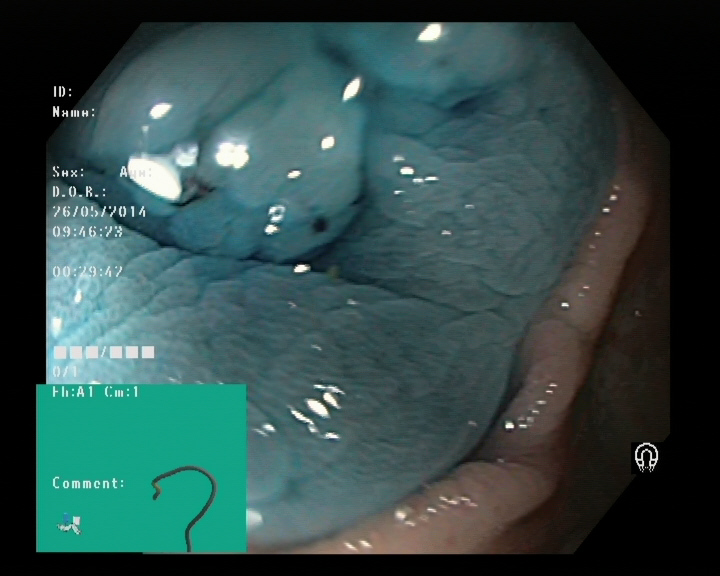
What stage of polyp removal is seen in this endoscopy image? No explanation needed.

dyed and lifted polyp (pre-resection)